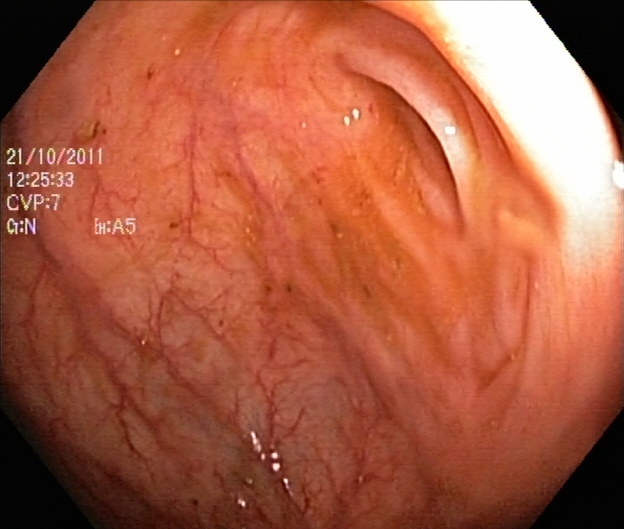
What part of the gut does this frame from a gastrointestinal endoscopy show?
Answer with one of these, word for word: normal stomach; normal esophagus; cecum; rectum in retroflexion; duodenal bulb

cecum